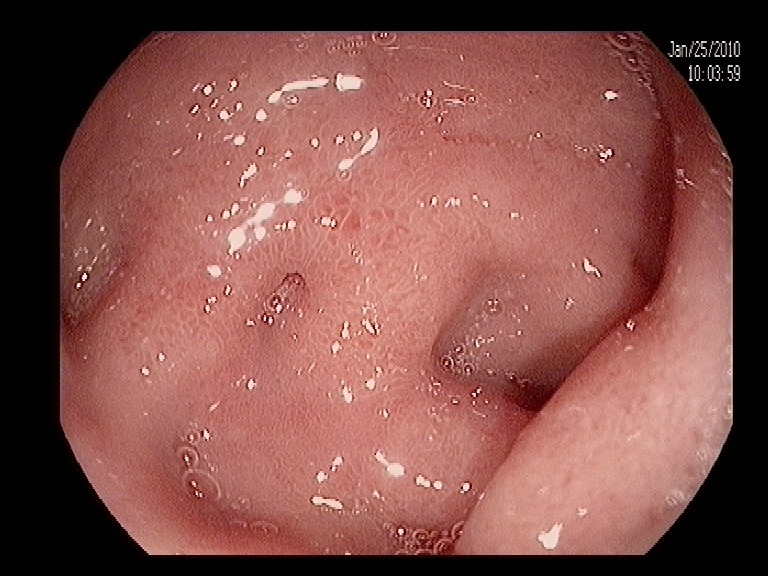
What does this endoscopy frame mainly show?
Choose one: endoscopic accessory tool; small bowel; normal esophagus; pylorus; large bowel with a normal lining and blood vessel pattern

small bowel